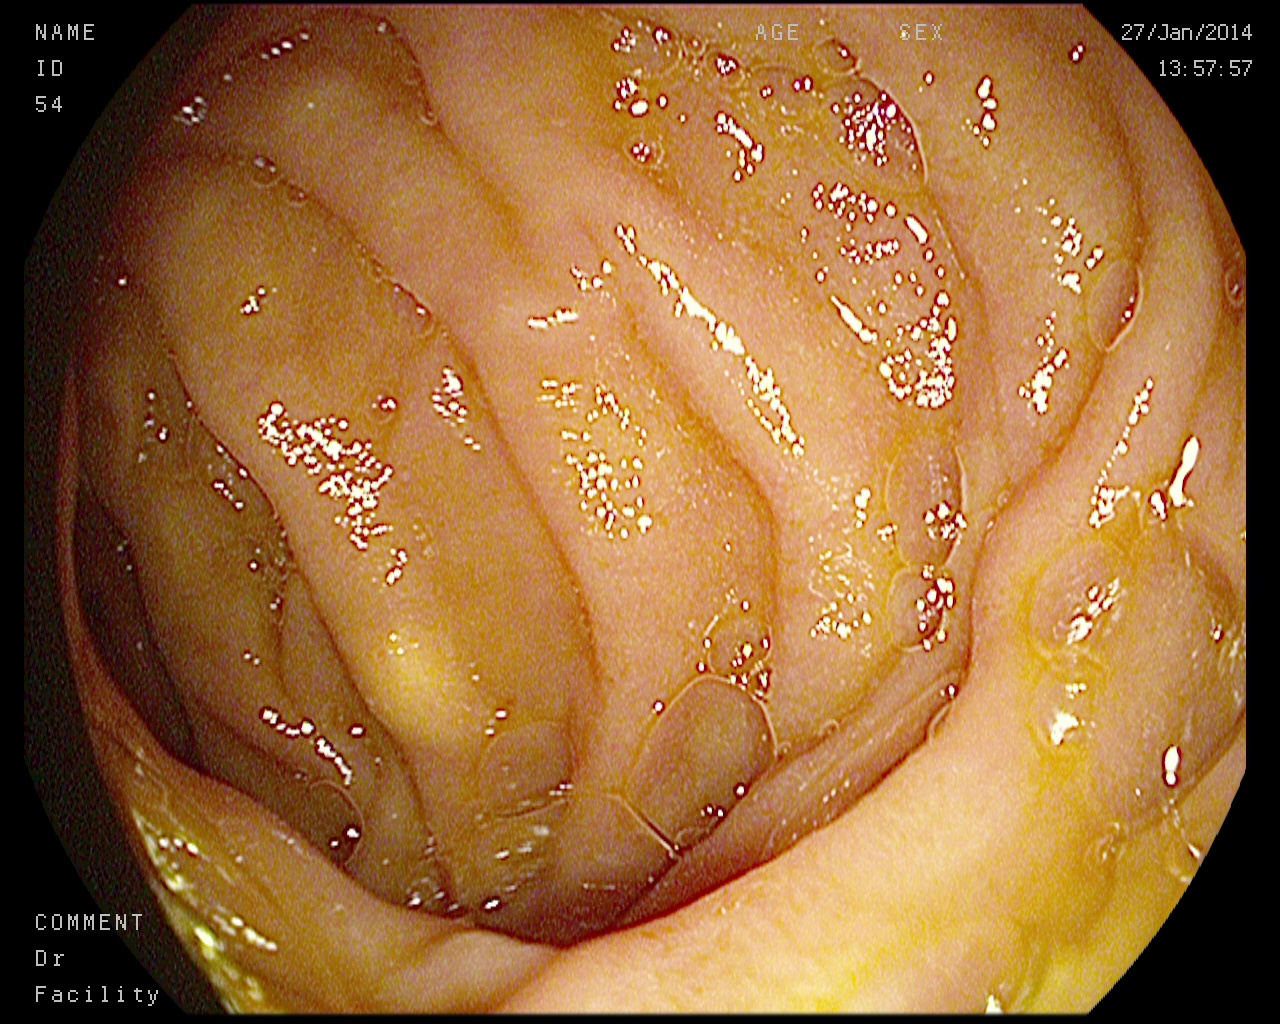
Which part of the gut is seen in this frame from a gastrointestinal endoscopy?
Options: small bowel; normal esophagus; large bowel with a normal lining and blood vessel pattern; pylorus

small bowel